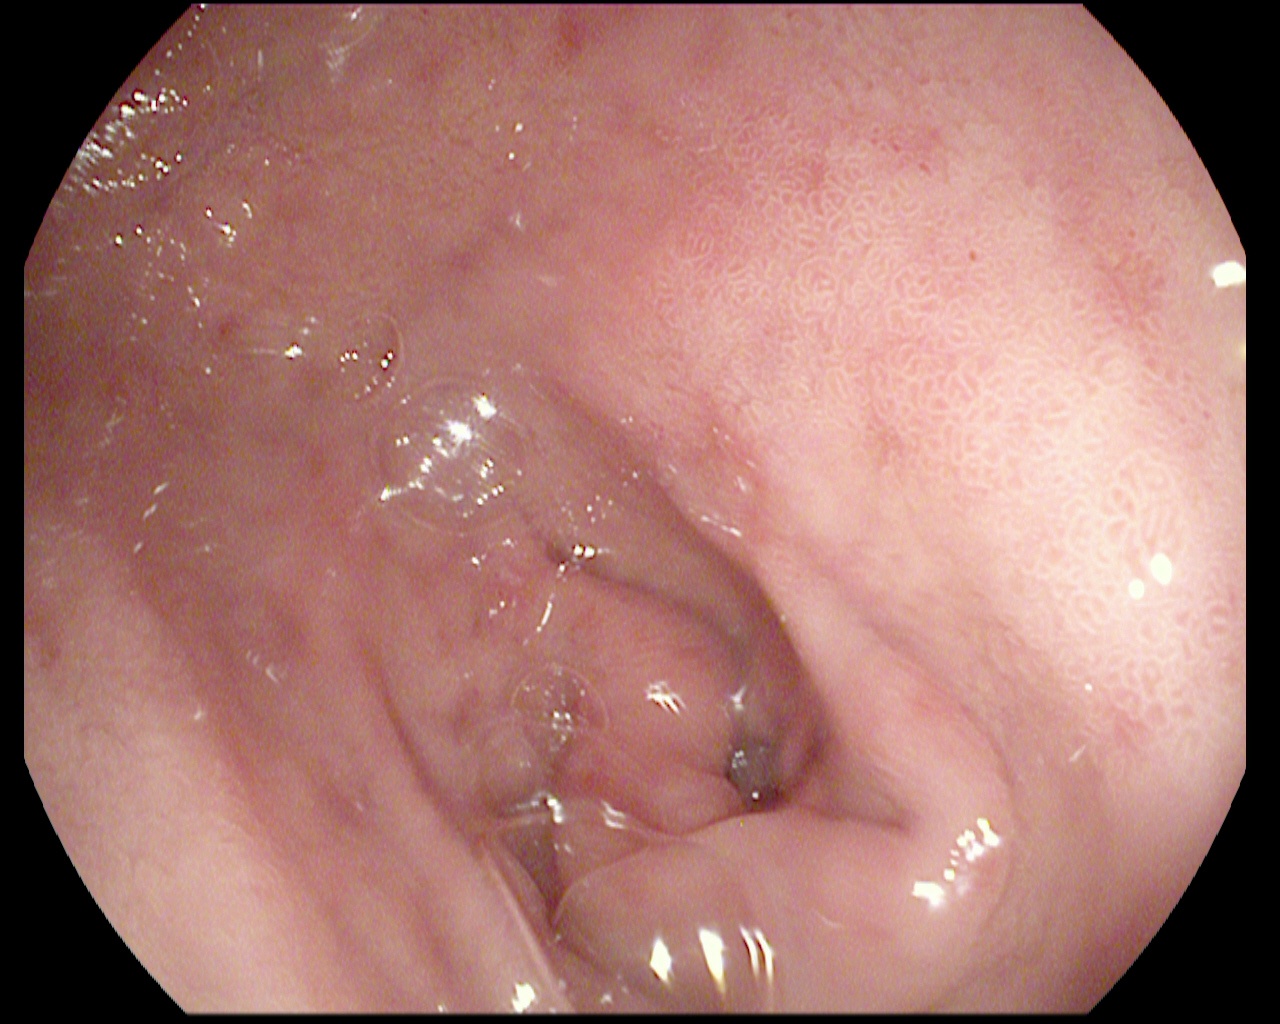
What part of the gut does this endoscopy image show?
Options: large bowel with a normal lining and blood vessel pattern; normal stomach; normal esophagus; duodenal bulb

normal stomach